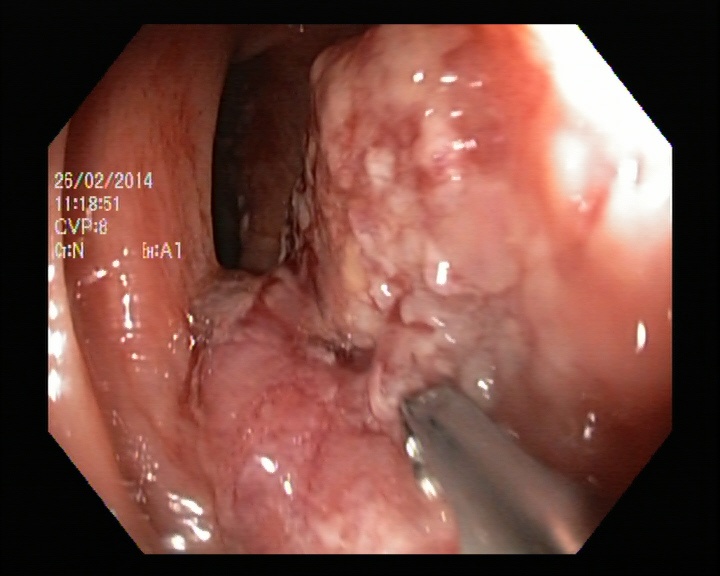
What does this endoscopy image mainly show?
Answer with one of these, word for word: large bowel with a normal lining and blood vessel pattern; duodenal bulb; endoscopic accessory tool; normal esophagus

endoscopic accessory tool